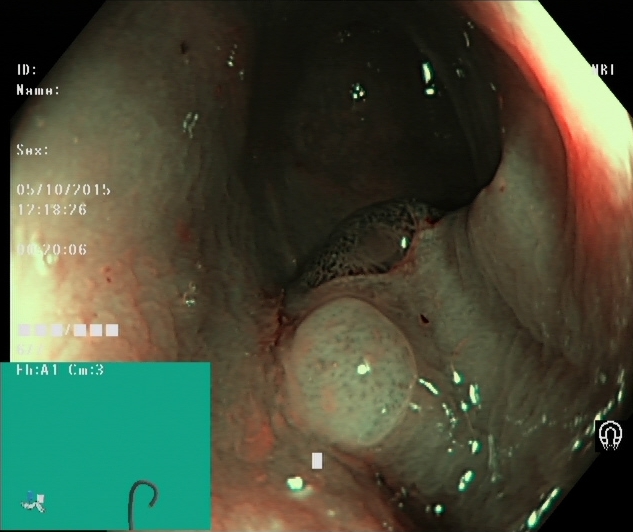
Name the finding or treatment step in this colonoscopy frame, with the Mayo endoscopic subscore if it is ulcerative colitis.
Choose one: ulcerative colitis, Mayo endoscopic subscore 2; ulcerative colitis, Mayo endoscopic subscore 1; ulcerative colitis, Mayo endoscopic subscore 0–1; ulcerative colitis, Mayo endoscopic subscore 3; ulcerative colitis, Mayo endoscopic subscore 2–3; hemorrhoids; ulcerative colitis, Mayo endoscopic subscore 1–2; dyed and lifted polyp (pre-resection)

dyed and lifted polyp (pre-resection)